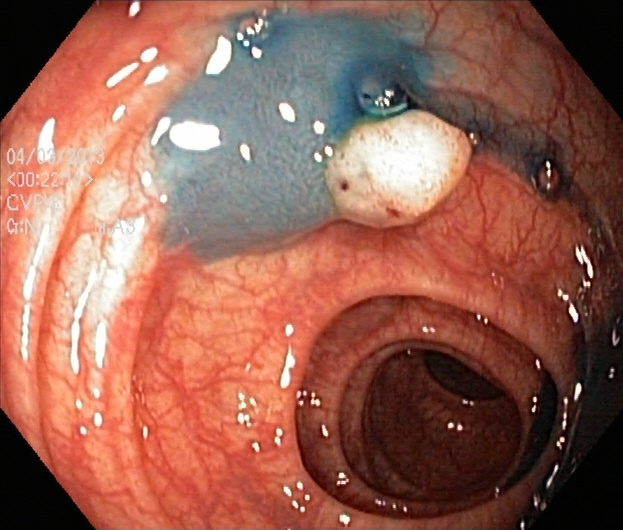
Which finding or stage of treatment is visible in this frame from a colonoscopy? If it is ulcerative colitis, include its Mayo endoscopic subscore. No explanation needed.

dyed and lifted polyp (pre-resection)